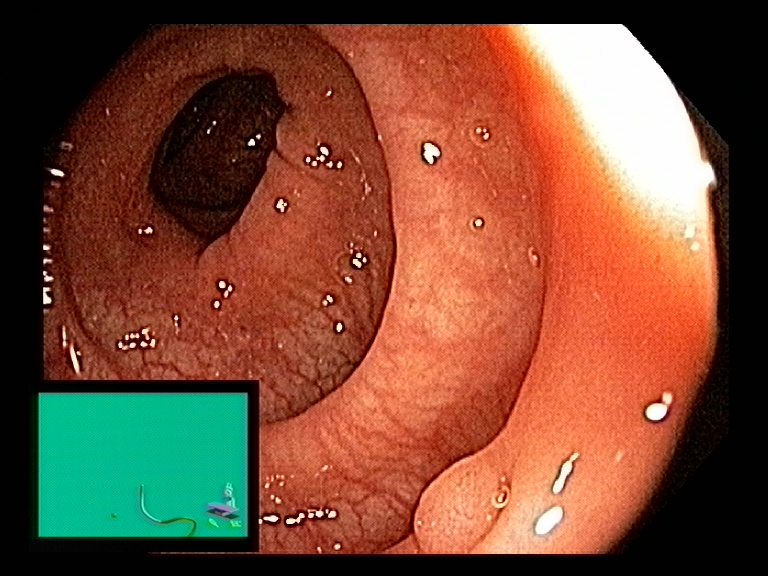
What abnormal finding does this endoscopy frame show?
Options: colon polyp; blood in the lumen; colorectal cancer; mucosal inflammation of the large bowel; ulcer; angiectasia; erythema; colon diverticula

colon polyp